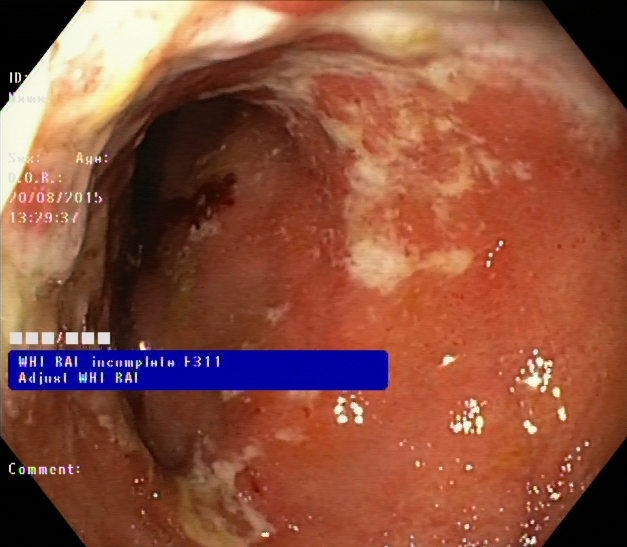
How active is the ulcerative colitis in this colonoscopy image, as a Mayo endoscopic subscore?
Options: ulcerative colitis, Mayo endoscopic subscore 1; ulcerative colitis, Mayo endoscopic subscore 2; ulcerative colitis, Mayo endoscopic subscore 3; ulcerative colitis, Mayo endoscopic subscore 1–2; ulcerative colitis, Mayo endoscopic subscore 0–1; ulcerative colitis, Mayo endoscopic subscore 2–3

ulcerative colitis, Mayo endoscopic subscore 2